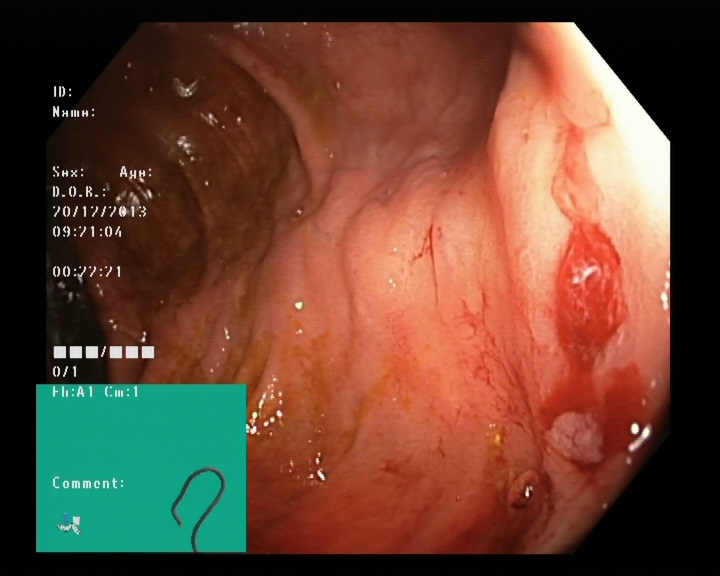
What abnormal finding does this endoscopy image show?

blood in the lumen